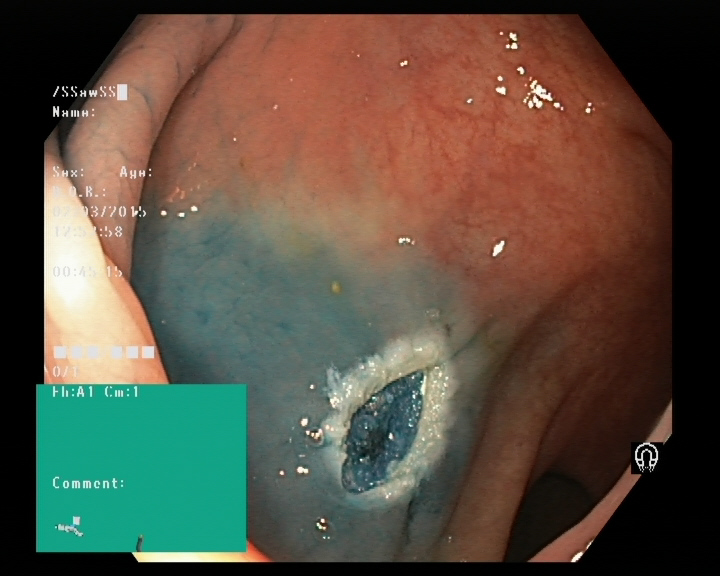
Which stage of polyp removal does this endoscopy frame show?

dyed resection margin (post-polypectomy)